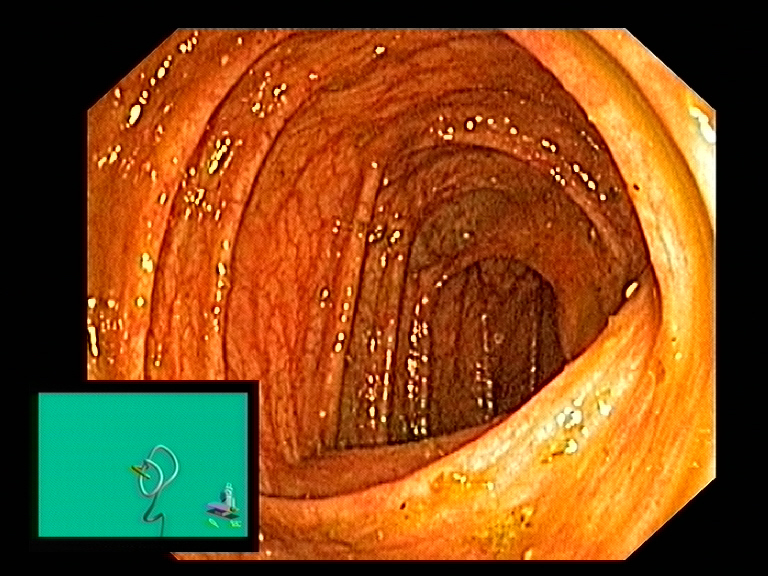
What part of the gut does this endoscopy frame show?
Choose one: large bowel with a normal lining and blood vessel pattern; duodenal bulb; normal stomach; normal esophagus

large bowel with a normal lining and blood vessel pattern